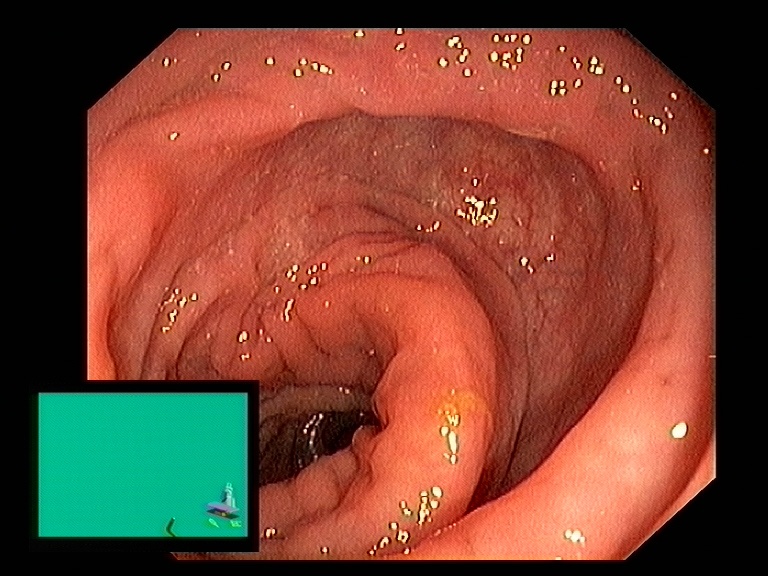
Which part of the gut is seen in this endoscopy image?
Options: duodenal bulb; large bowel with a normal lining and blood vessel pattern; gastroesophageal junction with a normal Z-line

large bowel with a normal lining and blood vessel pattern